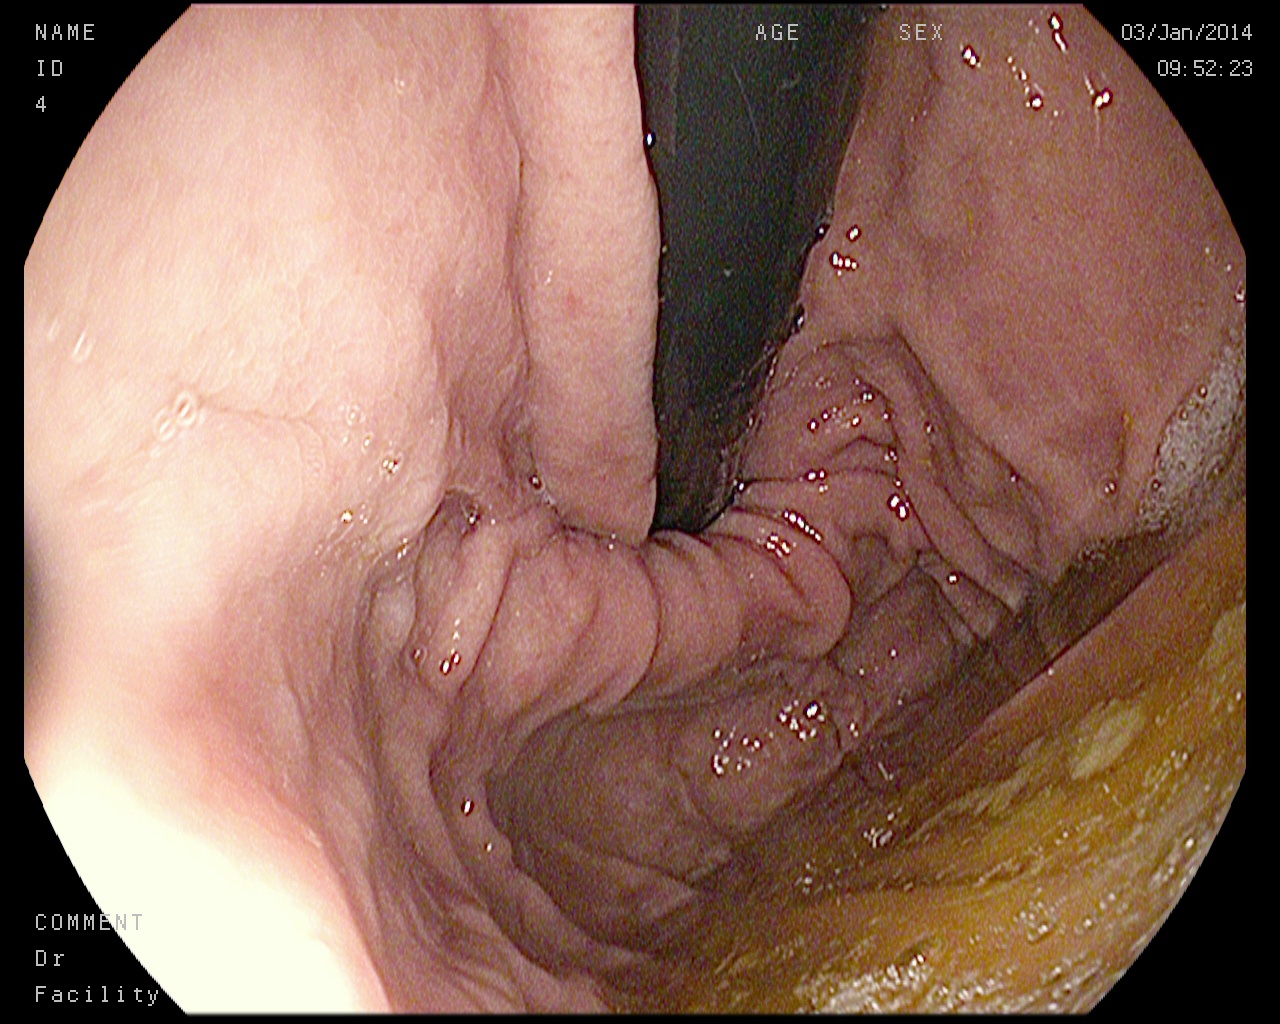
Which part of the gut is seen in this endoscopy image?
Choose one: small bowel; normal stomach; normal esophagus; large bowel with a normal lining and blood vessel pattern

normal stomach